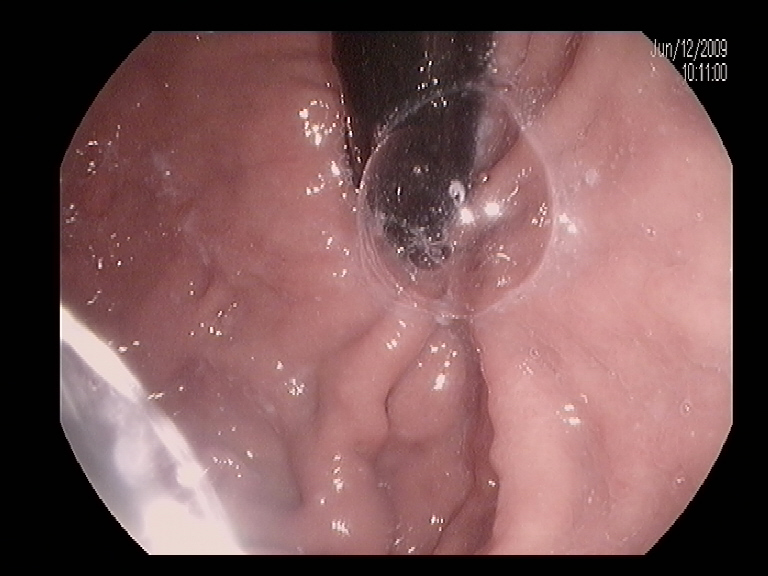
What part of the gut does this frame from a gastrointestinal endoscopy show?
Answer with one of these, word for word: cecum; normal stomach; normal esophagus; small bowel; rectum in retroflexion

normal stomach